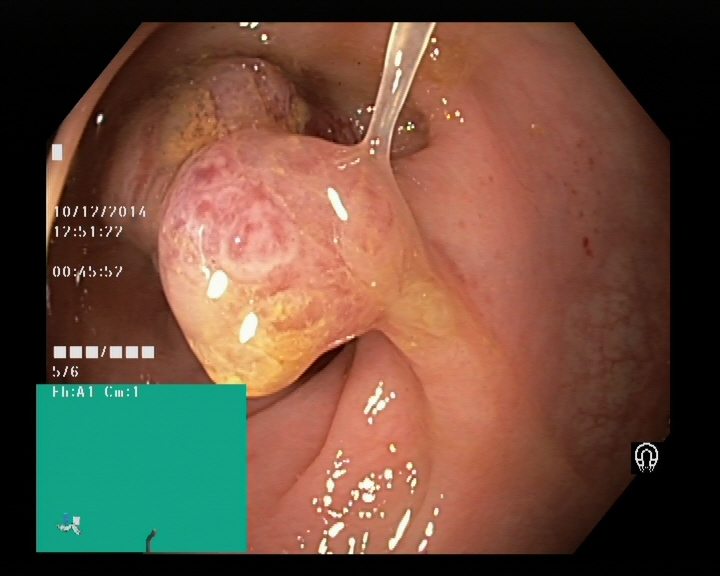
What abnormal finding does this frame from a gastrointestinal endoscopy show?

colon polyp